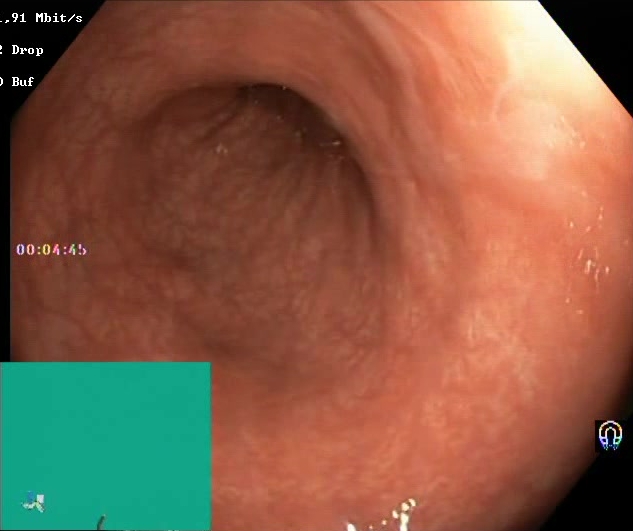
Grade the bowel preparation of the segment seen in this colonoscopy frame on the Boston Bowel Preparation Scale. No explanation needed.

Boston Bowel Preparation Scale score 2–3 (adequate preparation)